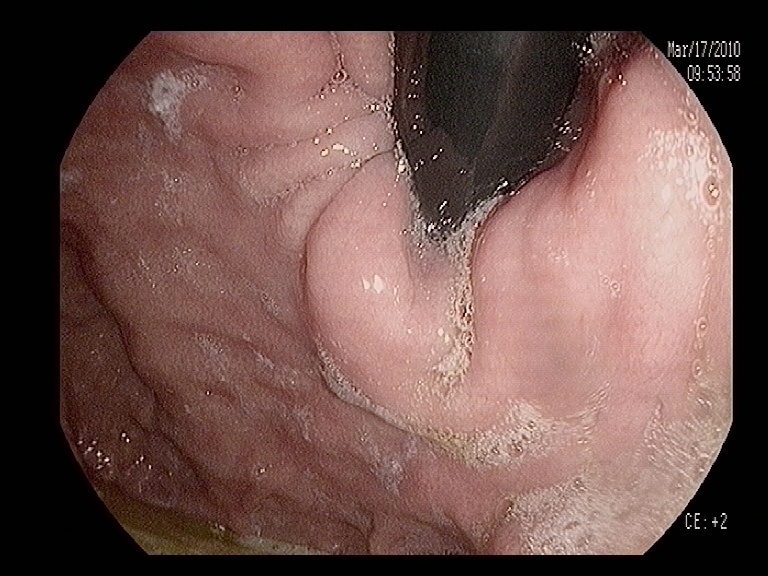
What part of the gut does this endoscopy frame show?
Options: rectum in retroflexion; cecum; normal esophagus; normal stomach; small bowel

normal stomach